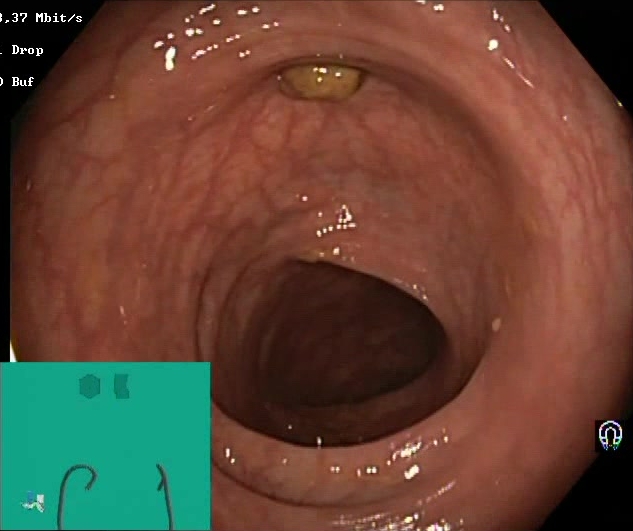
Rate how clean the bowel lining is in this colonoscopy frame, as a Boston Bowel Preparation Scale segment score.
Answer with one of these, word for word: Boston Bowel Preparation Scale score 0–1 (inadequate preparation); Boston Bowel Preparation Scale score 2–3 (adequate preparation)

Boston Bowel Preparation Scale score 2–3 (adequate preparation)